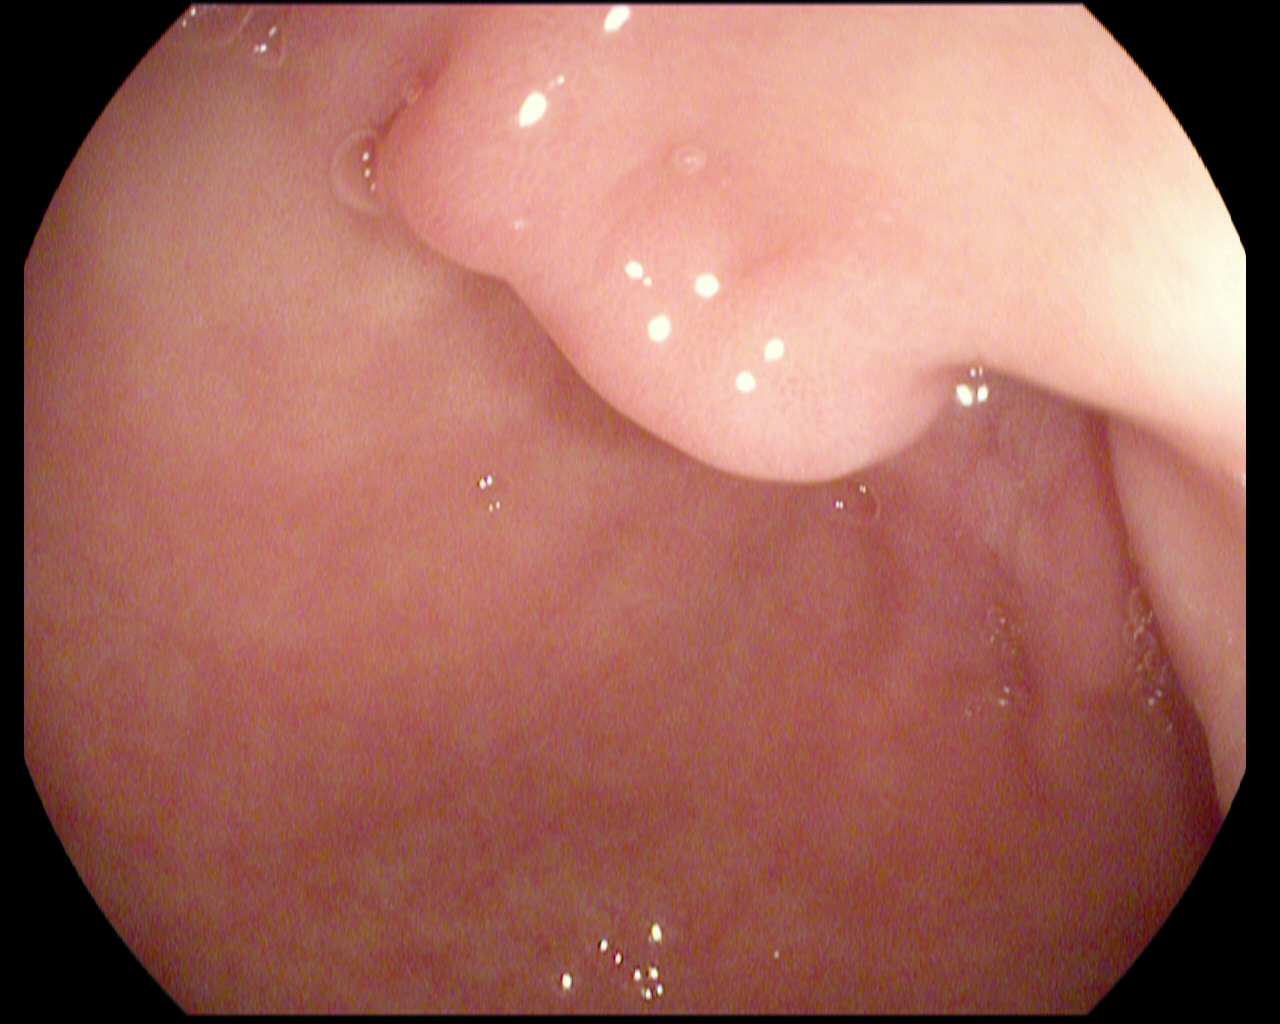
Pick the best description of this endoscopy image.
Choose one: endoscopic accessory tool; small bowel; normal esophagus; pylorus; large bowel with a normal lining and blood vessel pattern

pylorus